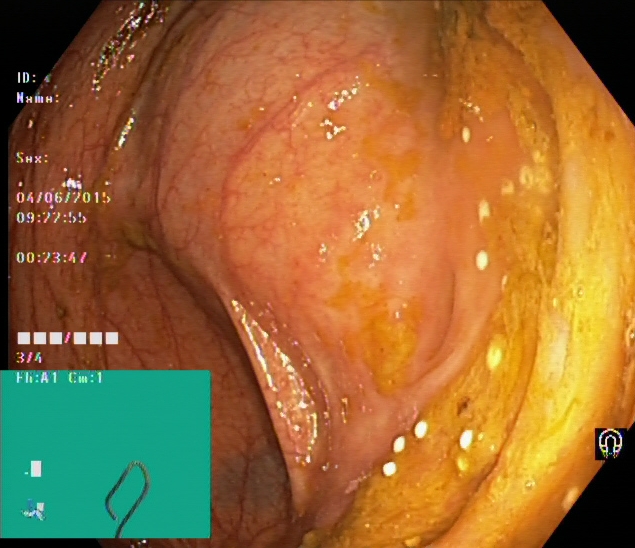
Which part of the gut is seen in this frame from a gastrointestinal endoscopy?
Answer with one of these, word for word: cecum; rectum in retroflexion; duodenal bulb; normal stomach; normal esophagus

cecum